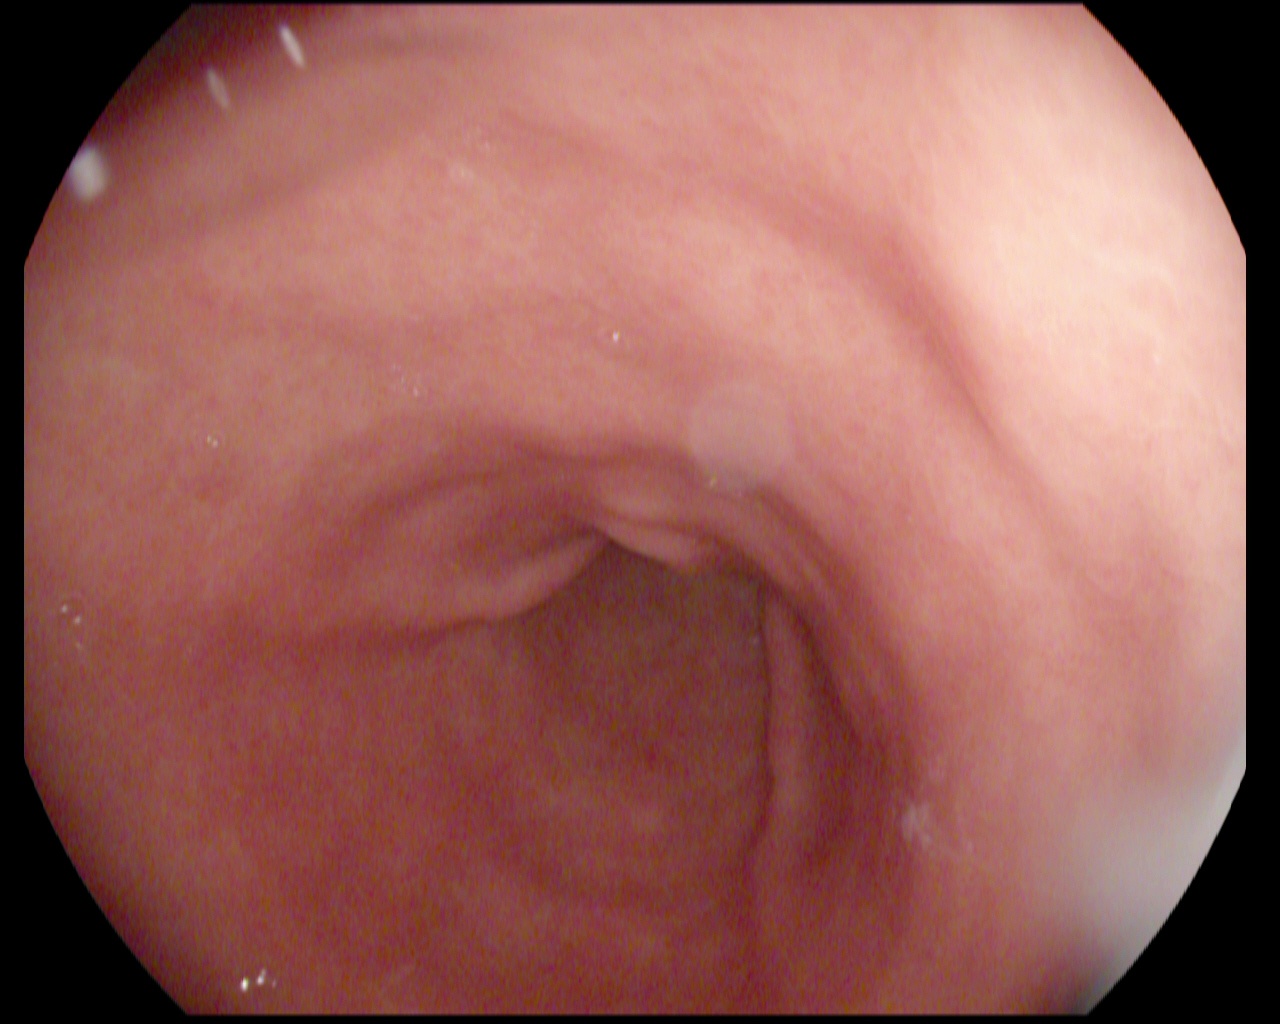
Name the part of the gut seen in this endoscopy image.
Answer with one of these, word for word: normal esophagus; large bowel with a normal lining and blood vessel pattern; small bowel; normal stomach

normal stomach